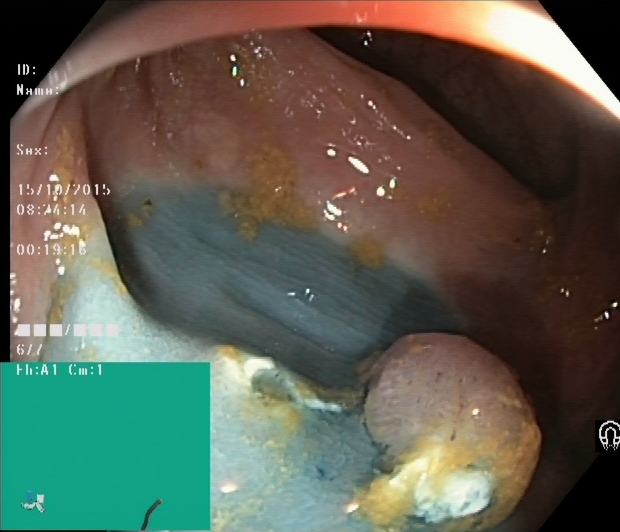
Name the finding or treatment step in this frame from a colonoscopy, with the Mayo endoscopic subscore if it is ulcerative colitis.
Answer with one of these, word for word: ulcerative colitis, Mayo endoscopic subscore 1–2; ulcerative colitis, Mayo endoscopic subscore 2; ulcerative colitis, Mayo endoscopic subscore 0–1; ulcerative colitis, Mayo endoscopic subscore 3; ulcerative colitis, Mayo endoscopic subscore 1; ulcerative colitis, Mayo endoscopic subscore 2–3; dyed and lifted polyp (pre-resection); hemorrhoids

dyed and lifted polyp (pre-resection)